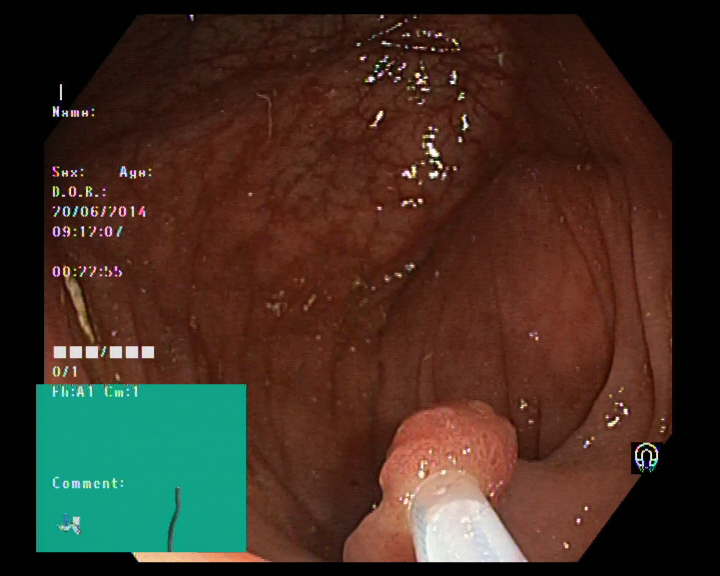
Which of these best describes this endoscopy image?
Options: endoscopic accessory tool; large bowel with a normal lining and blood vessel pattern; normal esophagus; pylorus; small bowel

endoscopic accessory tool